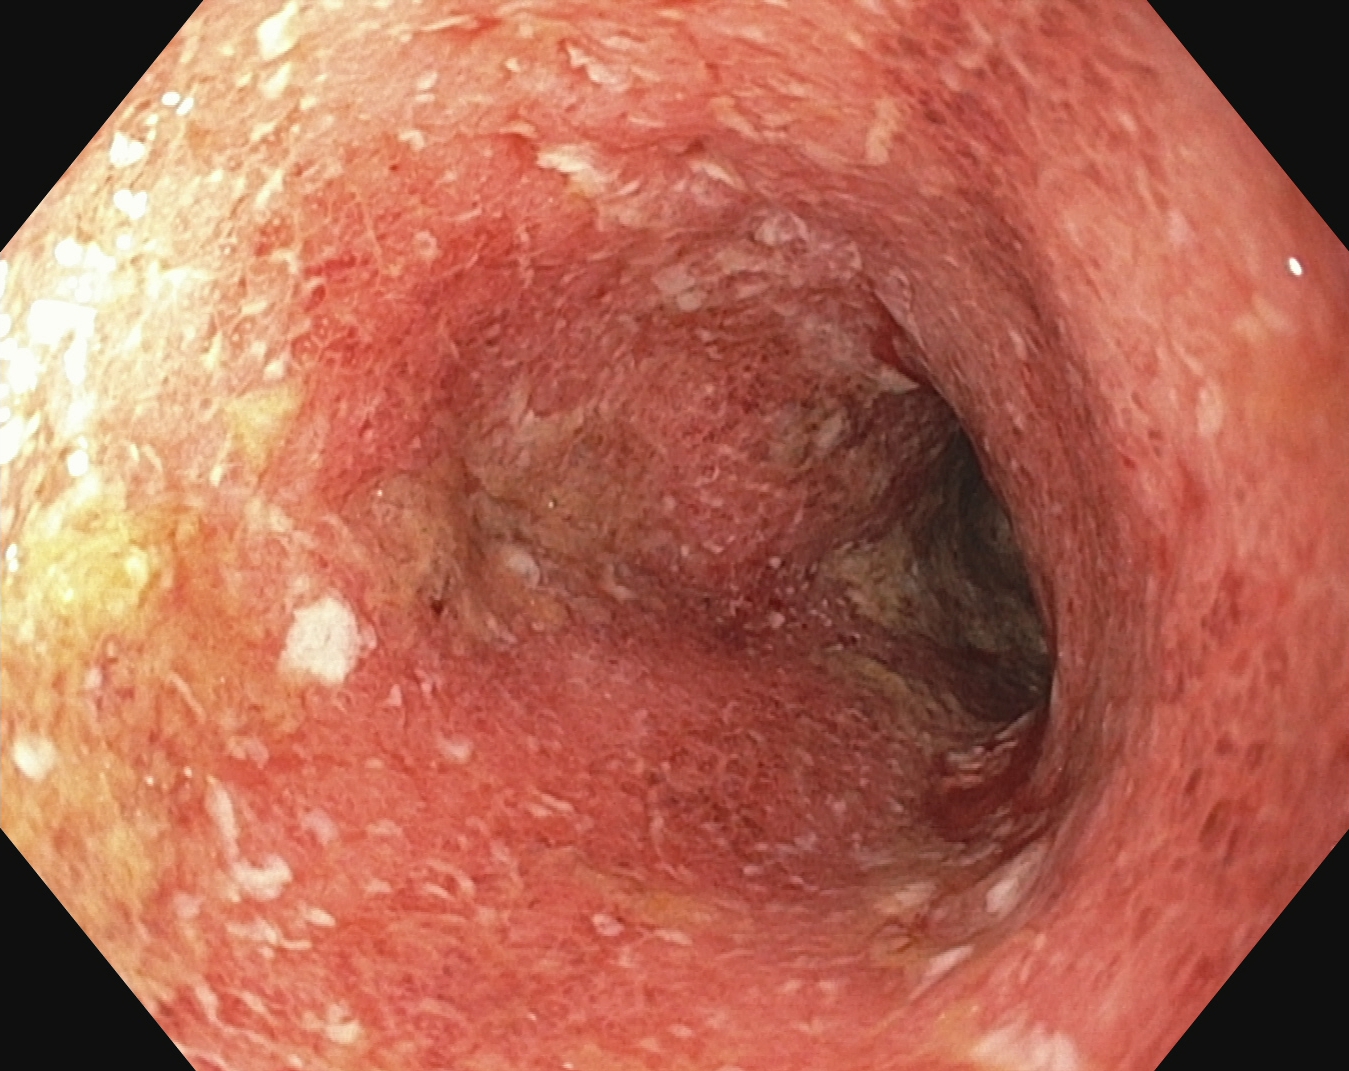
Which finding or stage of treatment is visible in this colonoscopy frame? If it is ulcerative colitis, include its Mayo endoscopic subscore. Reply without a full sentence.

ulcerative colitis, Mayo endoscopic subscore 2